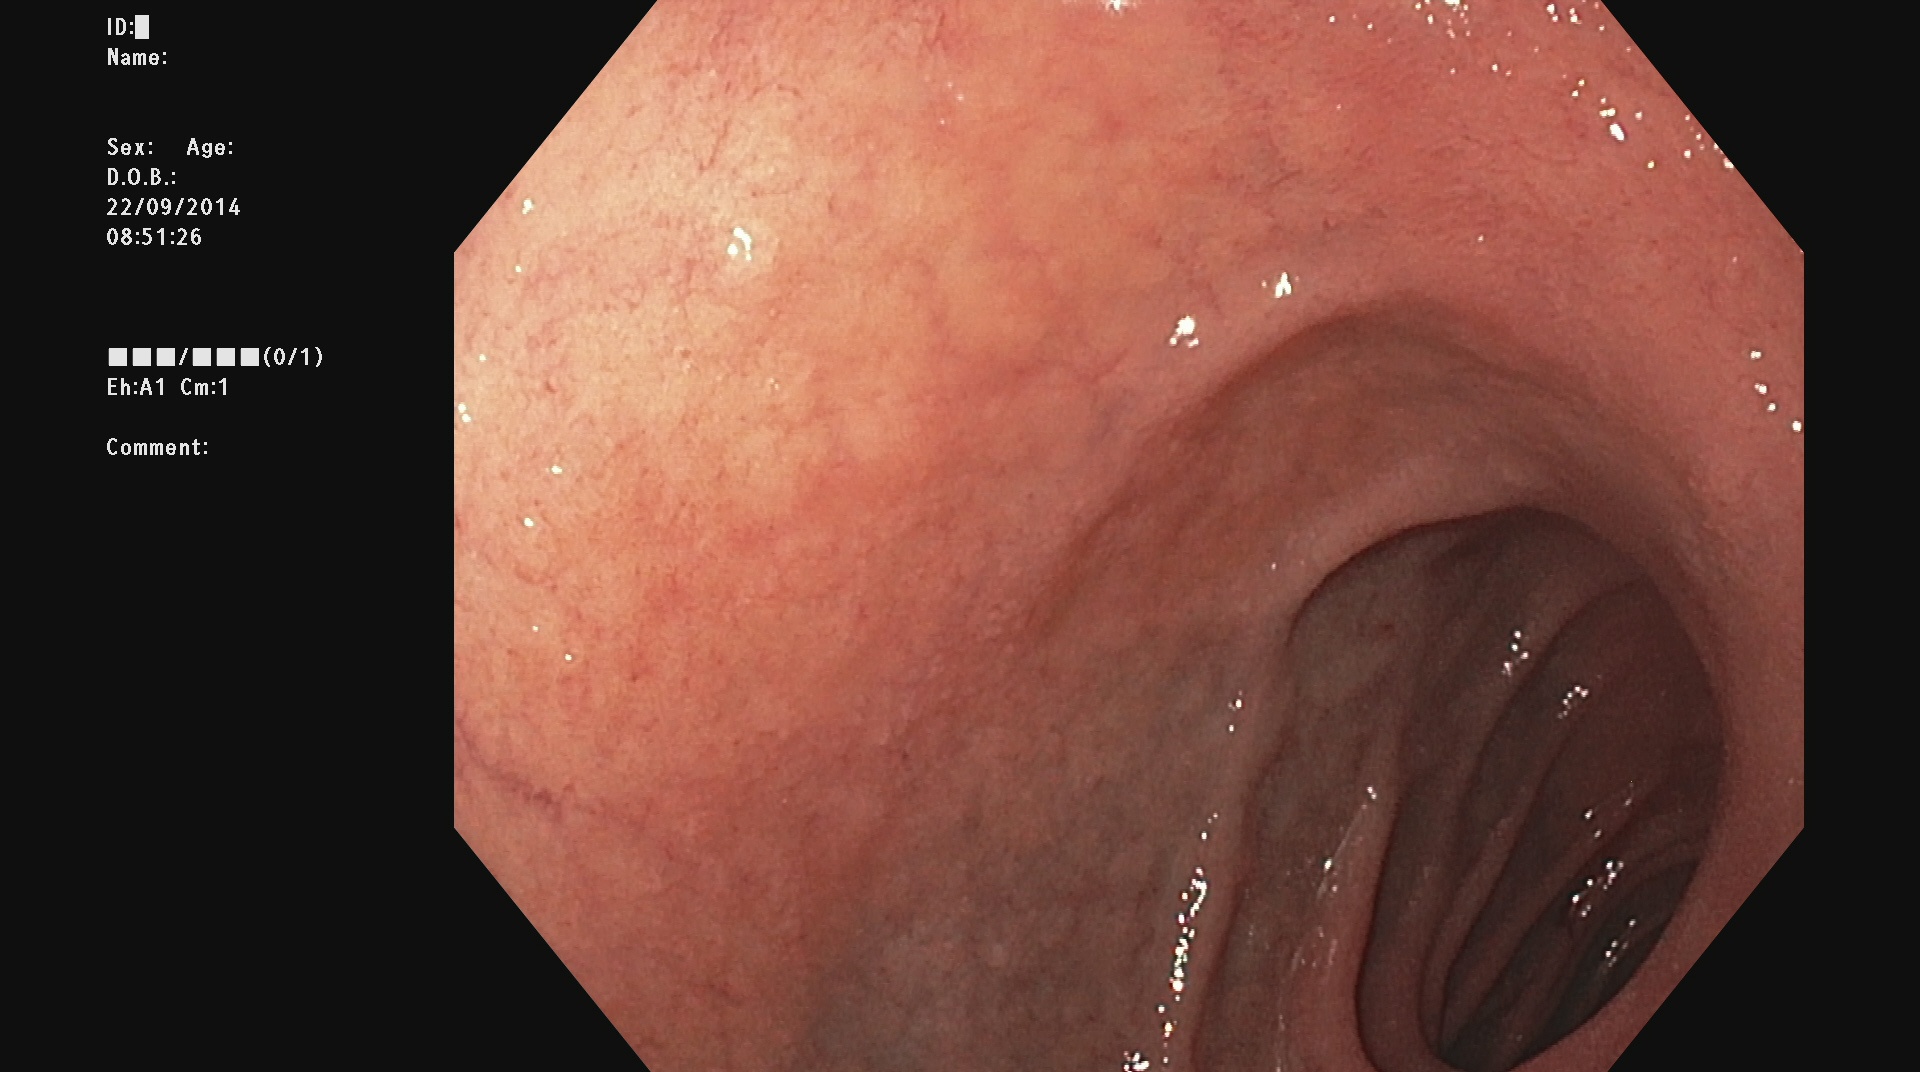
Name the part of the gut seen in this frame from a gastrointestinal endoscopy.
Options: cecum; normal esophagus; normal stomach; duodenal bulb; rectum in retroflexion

duodenal bulb